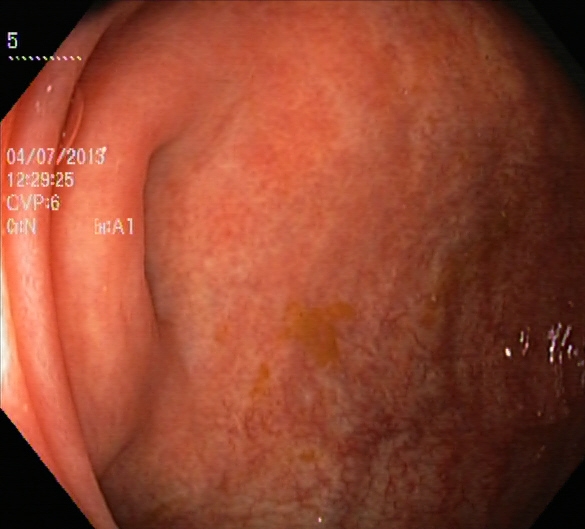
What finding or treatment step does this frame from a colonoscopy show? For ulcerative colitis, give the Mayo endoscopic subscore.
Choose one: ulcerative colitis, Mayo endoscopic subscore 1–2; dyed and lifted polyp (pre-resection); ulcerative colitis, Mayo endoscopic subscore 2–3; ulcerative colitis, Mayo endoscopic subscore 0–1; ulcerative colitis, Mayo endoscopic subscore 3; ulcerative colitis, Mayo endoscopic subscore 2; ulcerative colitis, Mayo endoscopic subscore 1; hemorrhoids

ulcerative colitis, Mayo endoscopic subscore 1